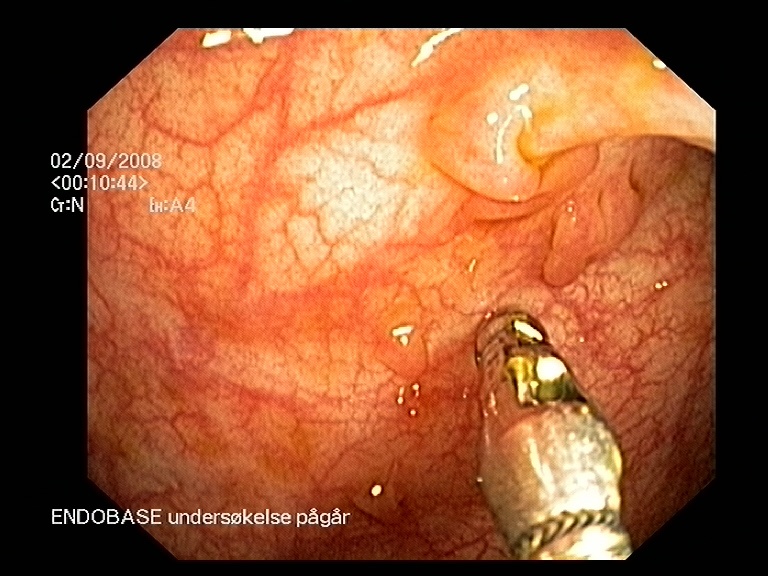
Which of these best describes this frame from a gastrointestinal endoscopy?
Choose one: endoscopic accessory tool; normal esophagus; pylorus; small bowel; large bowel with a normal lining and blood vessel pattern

endoscopic accessory tool